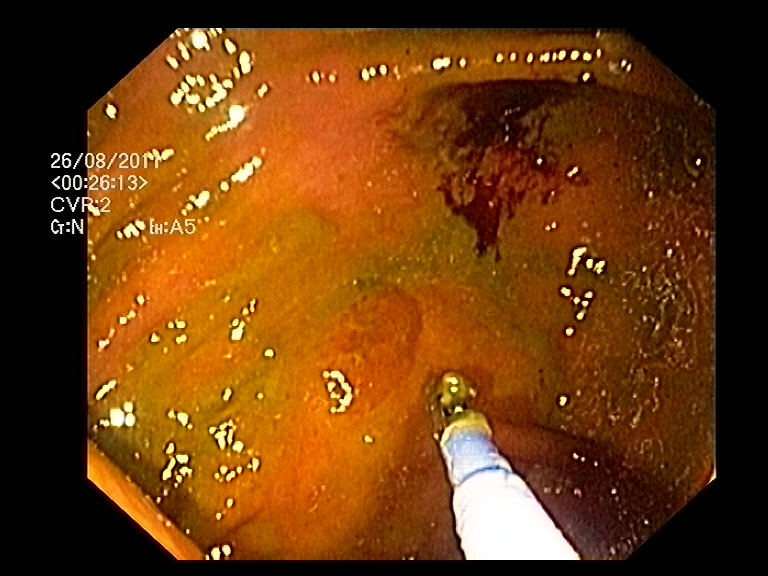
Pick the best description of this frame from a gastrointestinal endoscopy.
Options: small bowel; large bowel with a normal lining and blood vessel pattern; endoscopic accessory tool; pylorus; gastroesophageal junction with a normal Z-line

endoscopic accessory tool